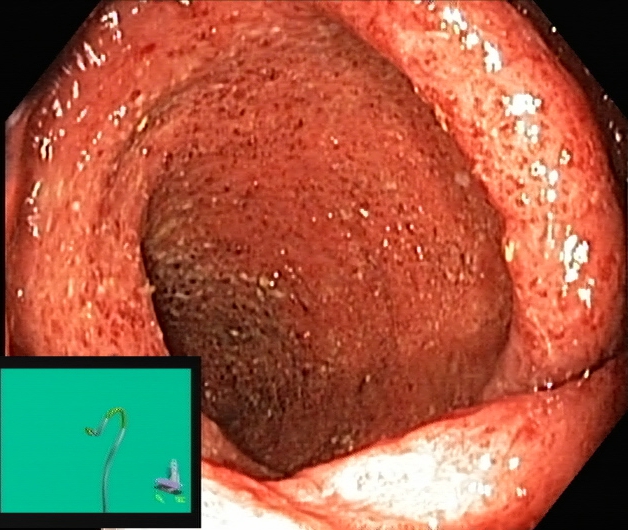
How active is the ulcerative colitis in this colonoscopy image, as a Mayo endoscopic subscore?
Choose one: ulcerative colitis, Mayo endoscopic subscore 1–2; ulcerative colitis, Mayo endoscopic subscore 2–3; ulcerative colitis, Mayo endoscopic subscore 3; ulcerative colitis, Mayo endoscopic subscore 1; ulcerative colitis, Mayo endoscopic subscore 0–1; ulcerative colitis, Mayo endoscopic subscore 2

ulcerative colitis, Mayo endoscopic subscore 3